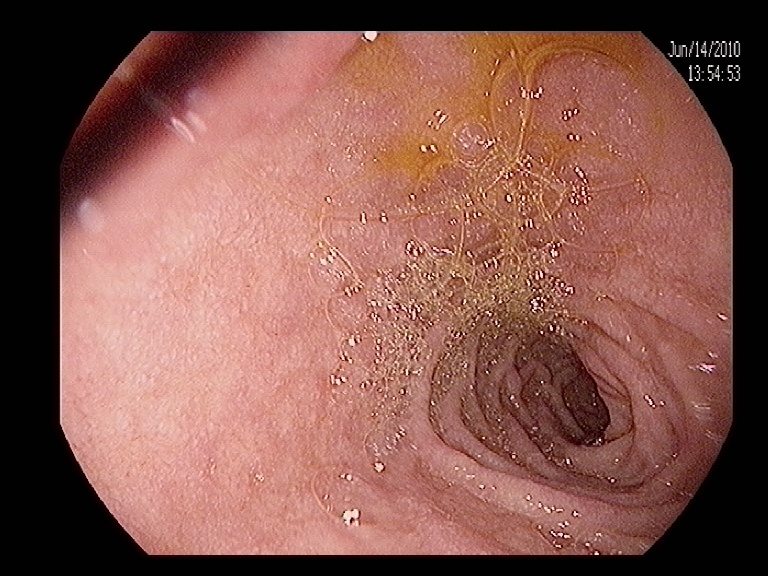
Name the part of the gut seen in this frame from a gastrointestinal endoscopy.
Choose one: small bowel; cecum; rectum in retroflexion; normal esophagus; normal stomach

small bowel